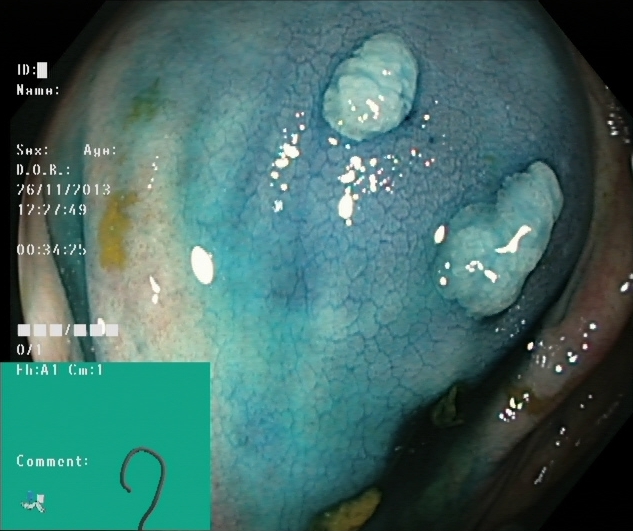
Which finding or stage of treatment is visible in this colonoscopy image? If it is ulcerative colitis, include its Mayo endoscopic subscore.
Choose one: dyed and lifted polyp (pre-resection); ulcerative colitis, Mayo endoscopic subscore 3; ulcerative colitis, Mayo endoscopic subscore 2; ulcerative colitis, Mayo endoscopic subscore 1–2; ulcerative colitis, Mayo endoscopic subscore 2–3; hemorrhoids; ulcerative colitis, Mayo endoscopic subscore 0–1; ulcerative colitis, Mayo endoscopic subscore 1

dyed and lifted polyp (pre-resection)